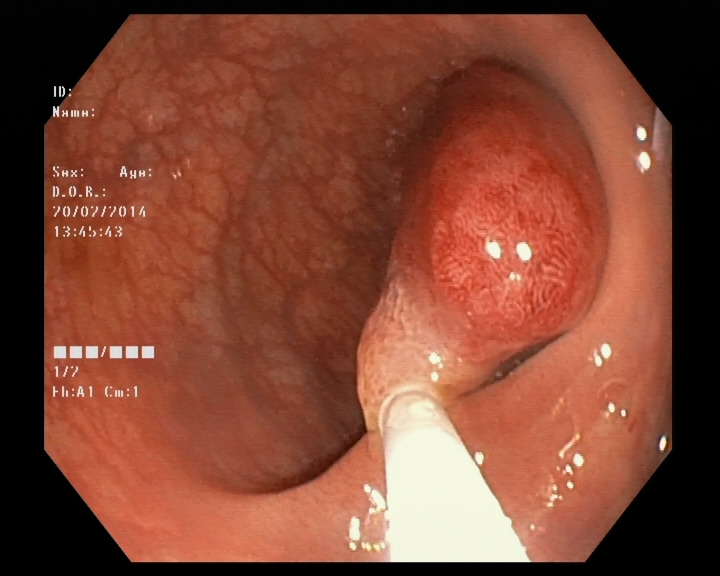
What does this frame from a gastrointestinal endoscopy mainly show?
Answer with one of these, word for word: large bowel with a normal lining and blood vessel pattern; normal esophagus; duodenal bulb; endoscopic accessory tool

endoscopic accessory tool